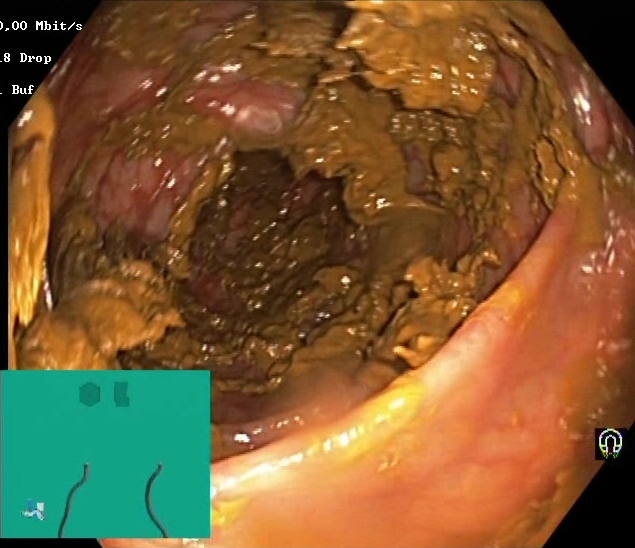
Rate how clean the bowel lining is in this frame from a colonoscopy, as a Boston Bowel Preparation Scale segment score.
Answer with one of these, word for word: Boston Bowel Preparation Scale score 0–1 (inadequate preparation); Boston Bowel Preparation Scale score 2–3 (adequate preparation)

Boston Bowel Preparation Scale score 0–1 (inadequate preparation)